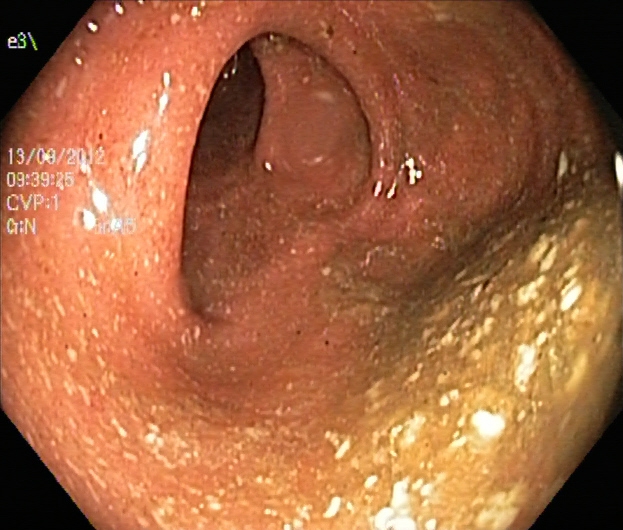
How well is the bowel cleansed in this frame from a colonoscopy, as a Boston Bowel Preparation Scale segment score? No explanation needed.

Boston Bowel Preparation Scale score 0–1 (inadequate preparation)